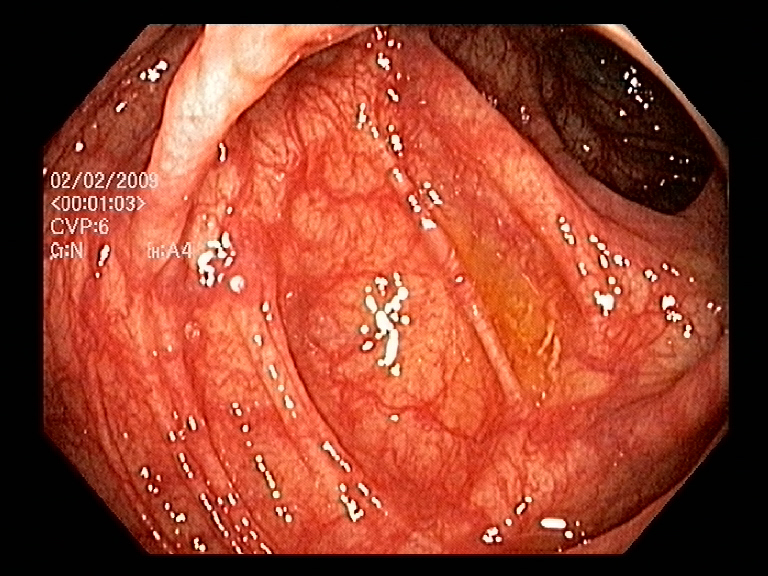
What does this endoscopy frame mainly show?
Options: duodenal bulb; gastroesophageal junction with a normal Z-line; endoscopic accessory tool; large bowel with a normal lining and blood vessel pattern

large bowel with a normal lining and blood vessel pattern